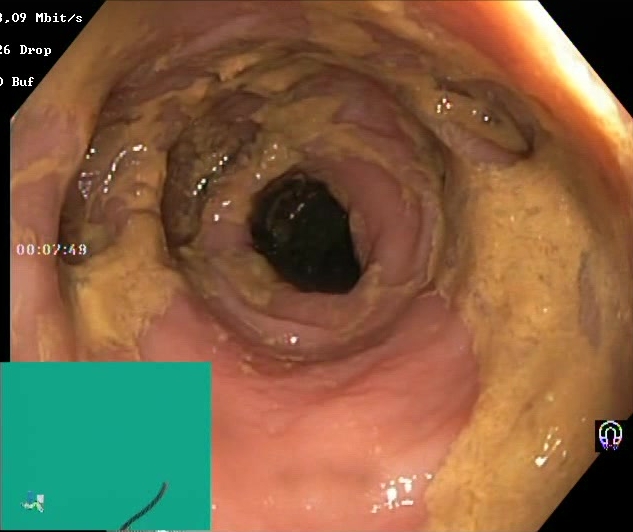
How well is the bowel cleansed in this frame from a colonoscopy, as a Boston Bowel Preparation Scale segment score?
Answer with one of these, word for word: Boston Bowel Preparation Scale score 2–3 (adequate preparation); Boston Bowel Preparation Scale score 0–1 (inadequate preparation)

Boston Bowel Preparation Scale score 0–1 (inadequate preparation)